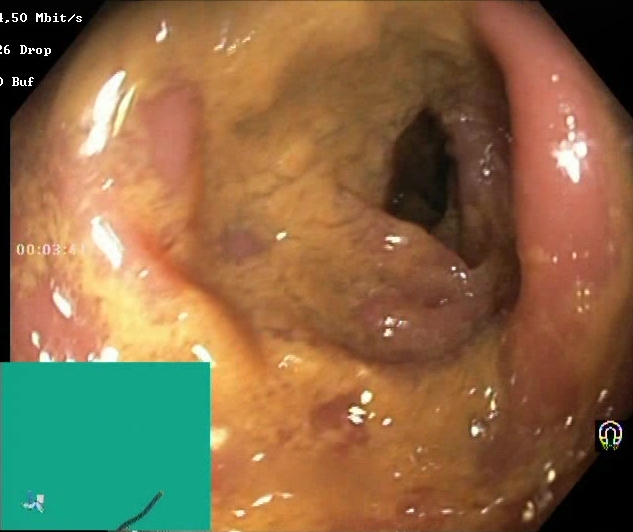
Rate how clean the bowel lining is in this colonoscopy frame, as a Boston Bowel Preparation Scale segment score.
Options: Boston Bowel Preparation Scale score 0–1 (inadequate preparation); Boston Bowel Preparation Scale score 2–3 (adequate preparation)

Boston Bowel Preparation Scale score 0–1 (inadequate preparation)